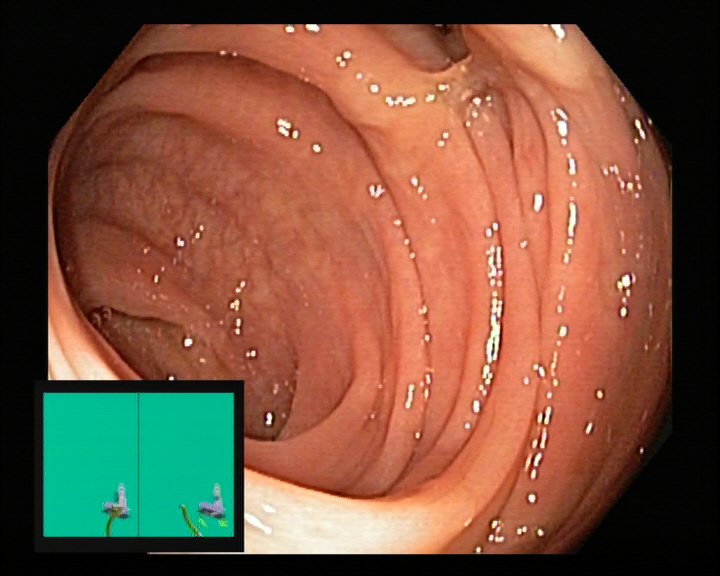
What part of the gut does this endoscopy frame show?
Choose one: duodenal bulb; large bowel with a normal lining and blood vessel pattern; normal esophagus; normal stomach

large bowel with a normal lining and blood vessel pattern